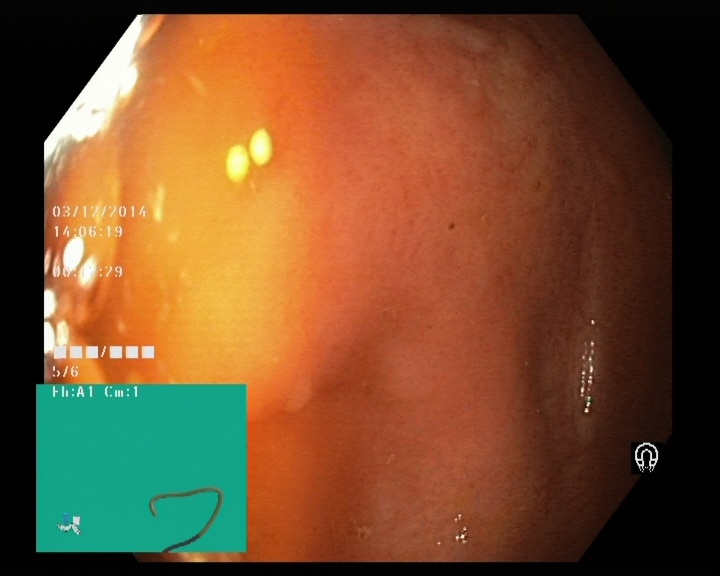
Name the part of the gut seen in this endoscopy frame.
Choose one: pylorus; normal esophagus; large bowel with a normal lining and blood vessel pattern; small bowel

large bowel with a normal lining and blood vessel pattern